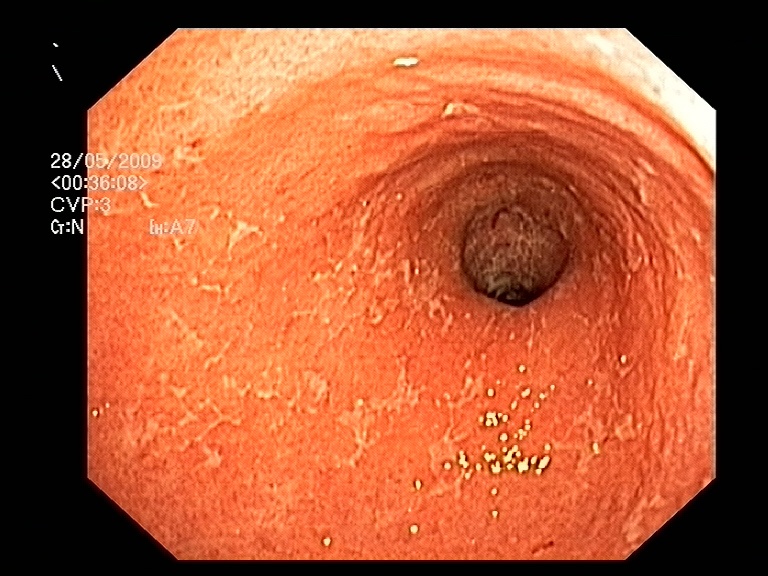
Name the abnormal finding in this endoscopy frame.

mucosal inflammation of the large bowel